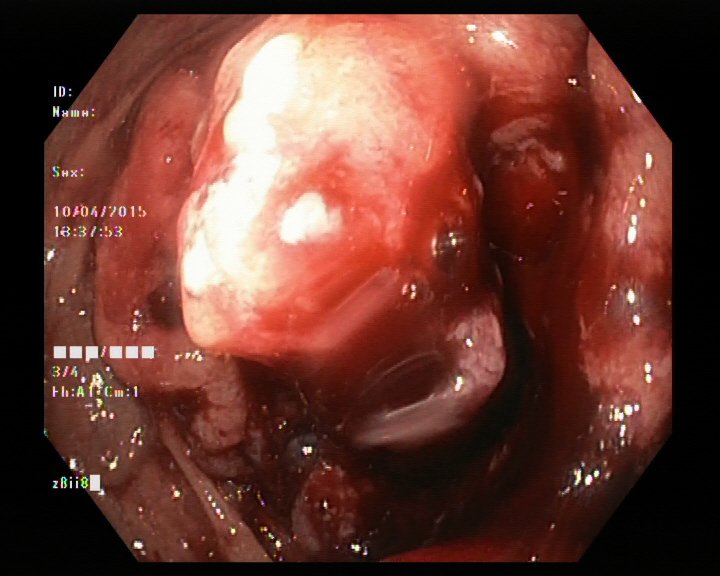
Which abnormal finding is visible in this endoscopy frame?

colorectal cancer